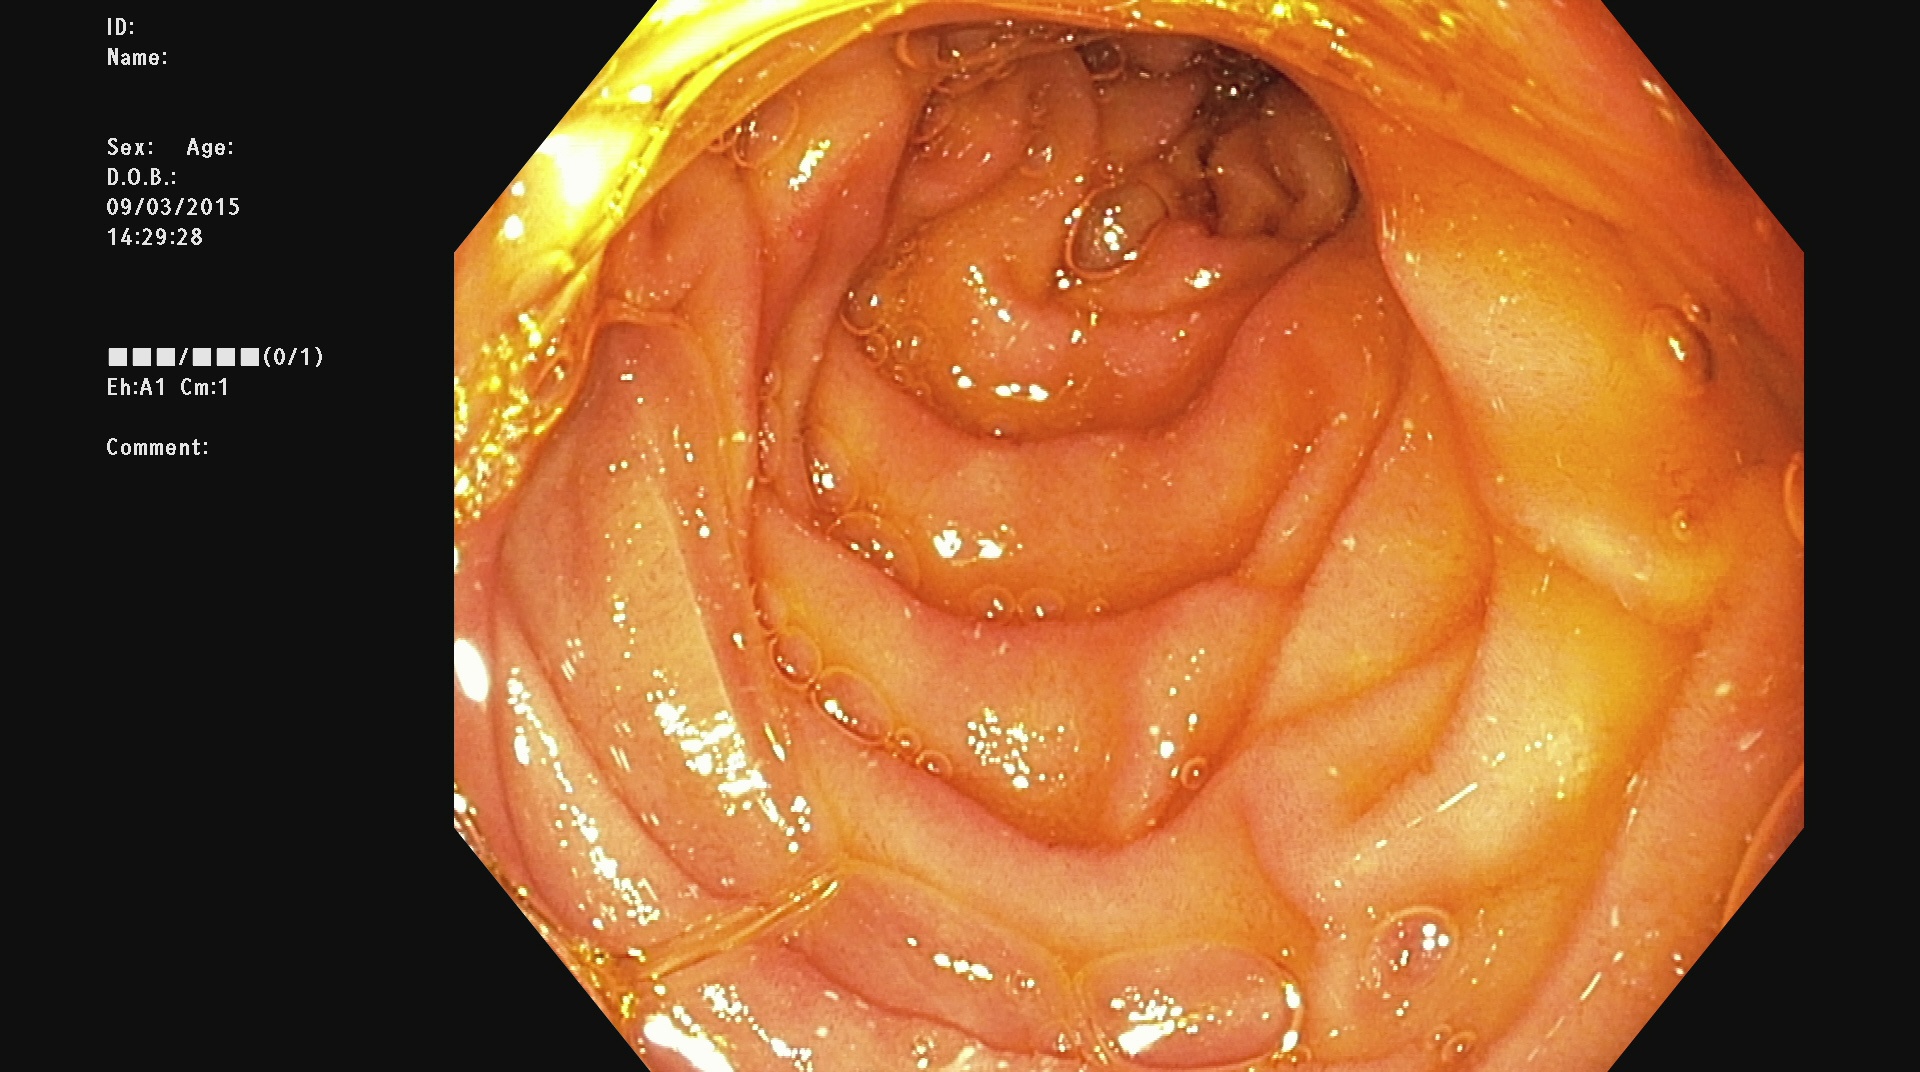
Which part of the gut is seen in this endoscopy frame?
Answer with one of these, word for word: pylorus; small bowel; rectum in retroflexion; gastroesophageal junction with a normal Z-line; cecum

small bowel